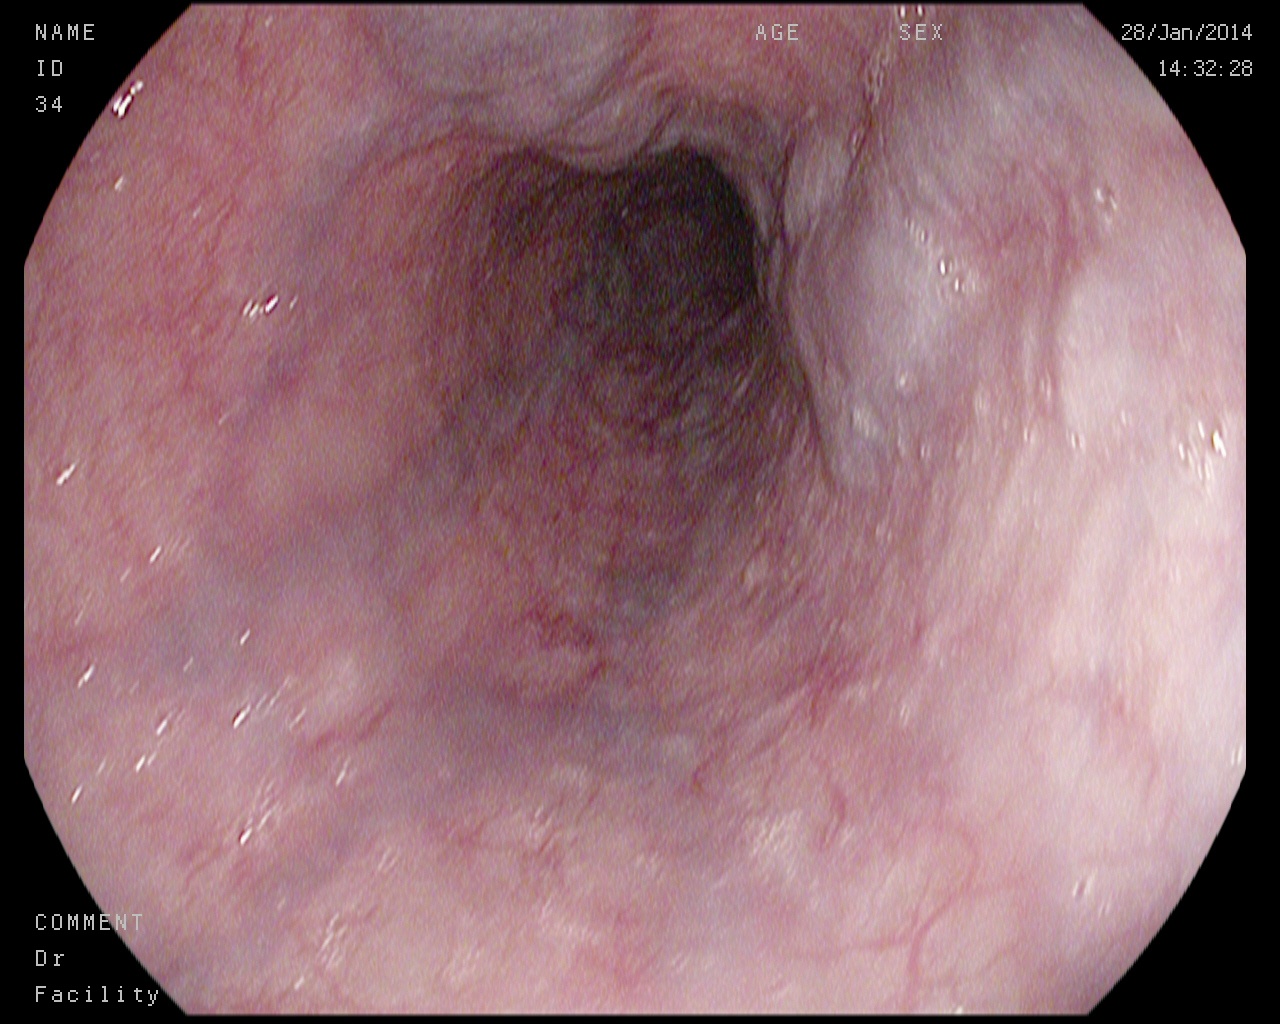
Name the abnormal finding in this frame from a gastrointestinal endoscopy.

esophageal varices